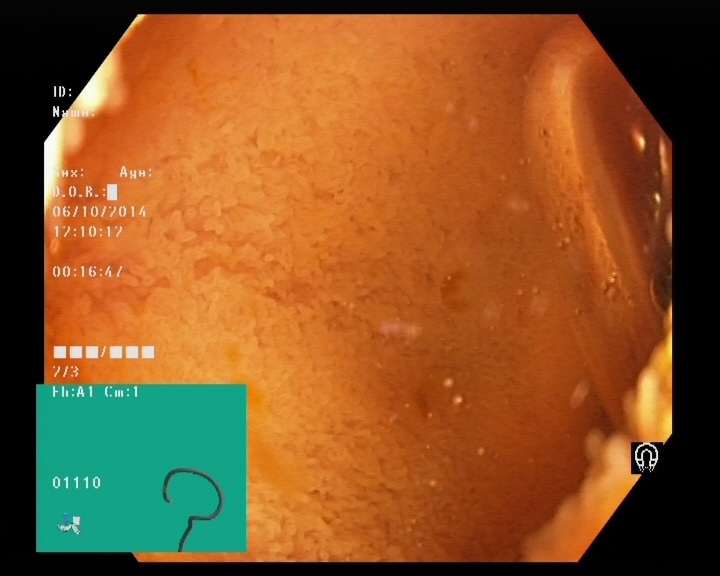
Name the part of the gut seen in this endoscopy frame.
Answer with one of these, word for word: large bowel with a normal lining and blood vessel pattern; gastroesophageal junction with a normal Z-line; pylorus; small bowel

large bowel with a normal lining and blood vessel pattern